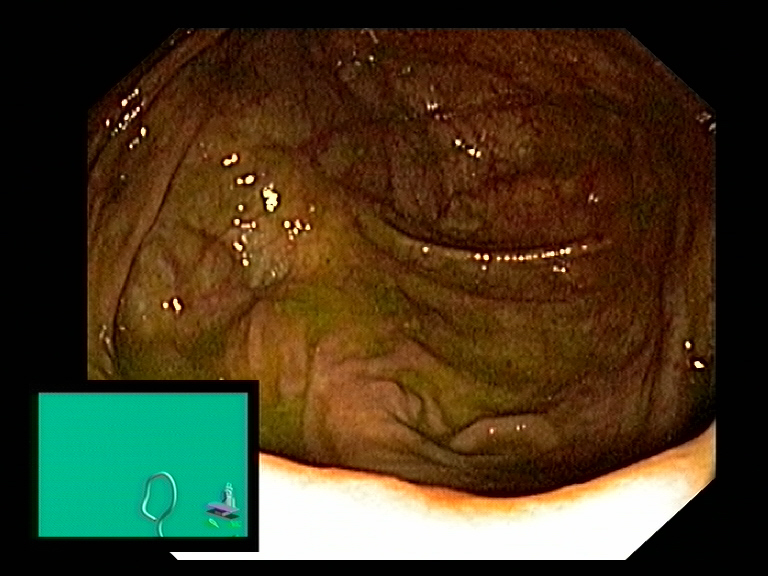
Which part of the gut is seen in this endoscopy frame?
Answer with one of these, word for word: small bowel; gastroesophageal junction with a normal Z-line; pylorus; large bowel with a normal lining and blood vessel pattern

large bowel with a normal lining and blood vessel pattern